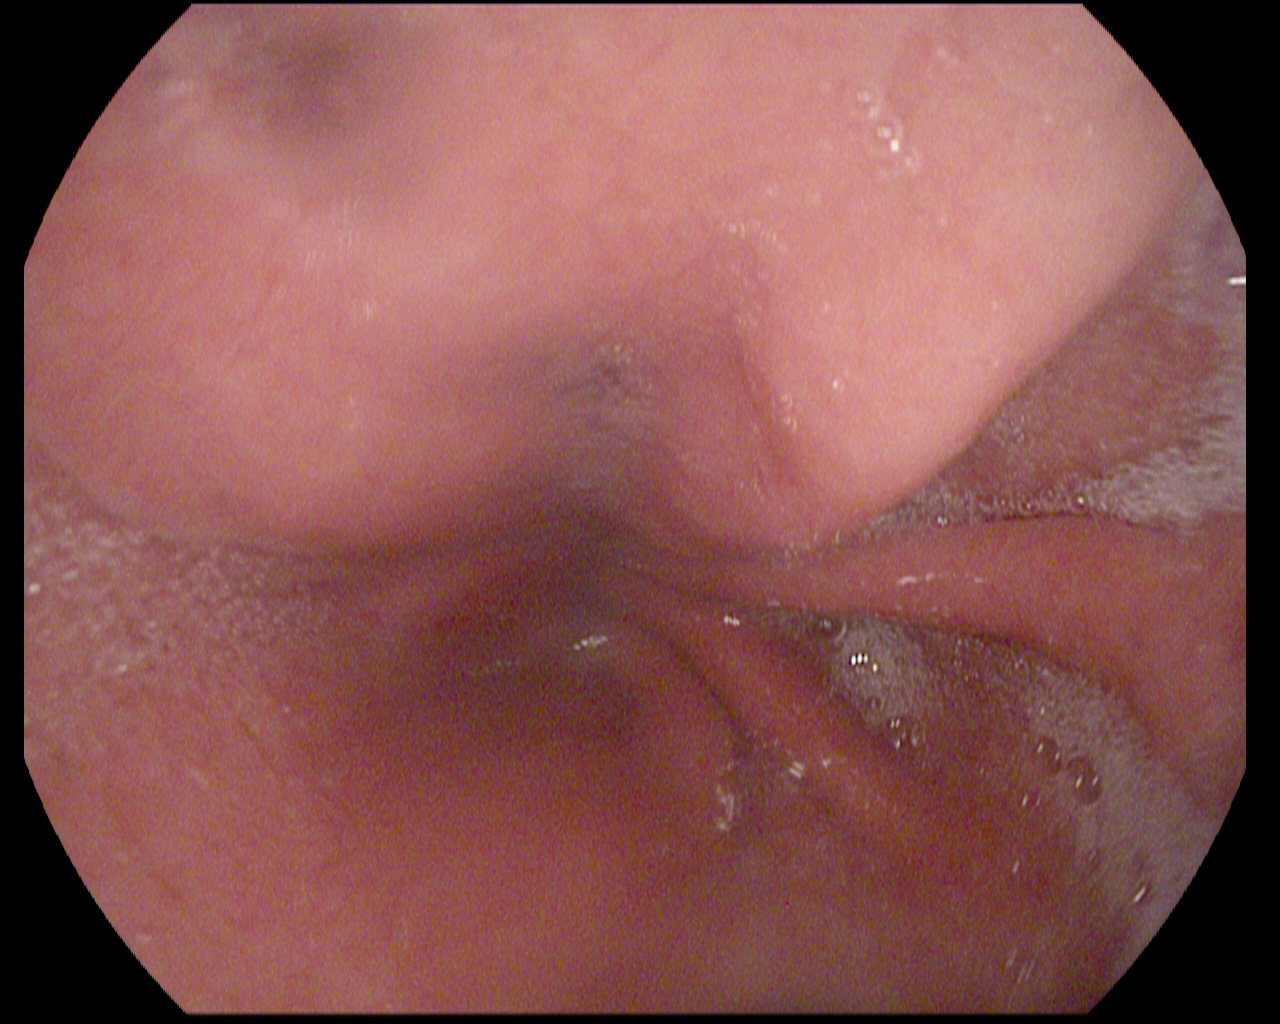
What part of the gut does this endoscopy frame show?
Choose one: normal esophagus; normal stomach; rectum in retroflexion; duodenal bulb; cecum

normal stomach